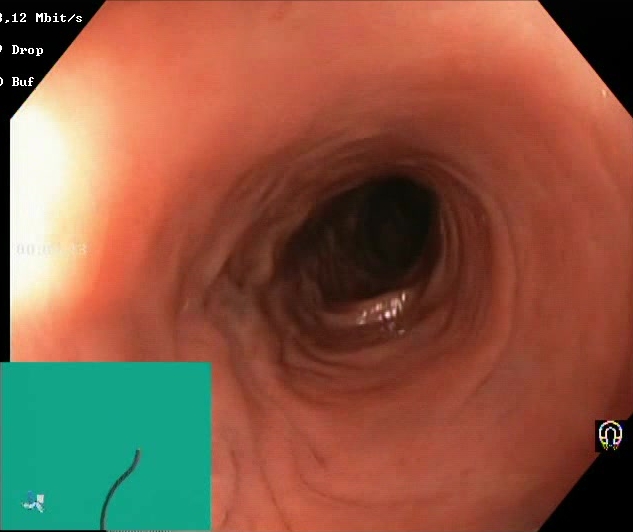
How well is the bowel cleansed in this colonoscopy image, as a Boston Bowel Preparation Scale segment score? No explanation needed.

Boston Bowel Preparation Scale score 2–3 (adequate preparation)